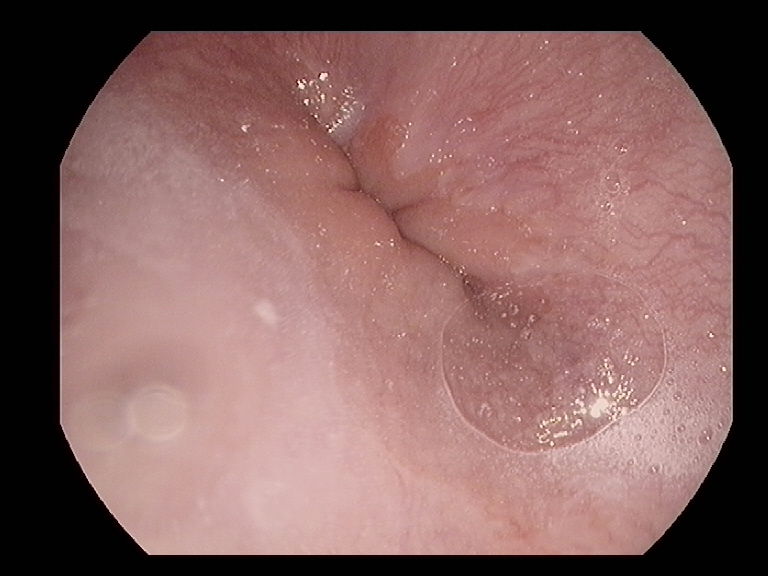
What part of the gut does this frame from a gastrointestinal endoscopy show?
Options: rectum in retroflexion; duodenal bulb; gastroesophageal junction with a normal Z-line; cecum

gastroesophageal junction with a normal Z-line